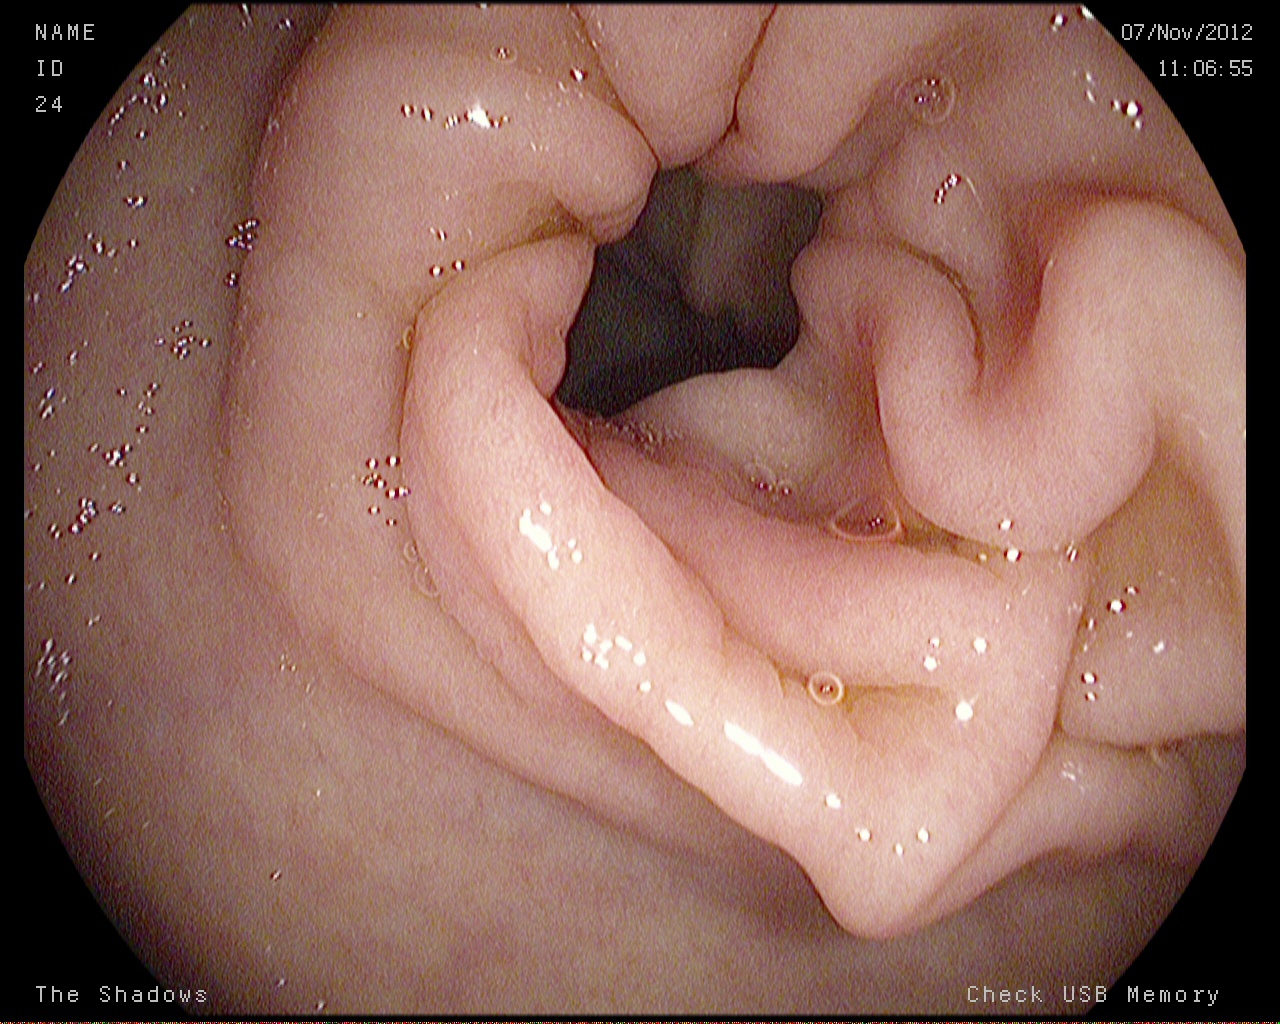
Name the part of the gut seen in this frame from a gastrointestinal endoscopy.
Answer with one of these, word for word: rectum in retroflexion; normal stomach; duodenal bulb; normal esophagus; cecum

normal stomach